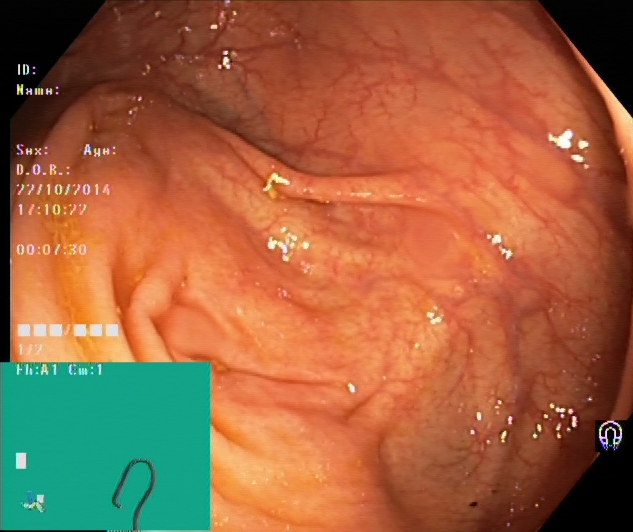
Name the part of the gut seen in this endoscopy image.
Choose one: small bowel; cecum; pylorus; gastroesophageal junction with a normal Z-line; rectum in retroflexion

cecum